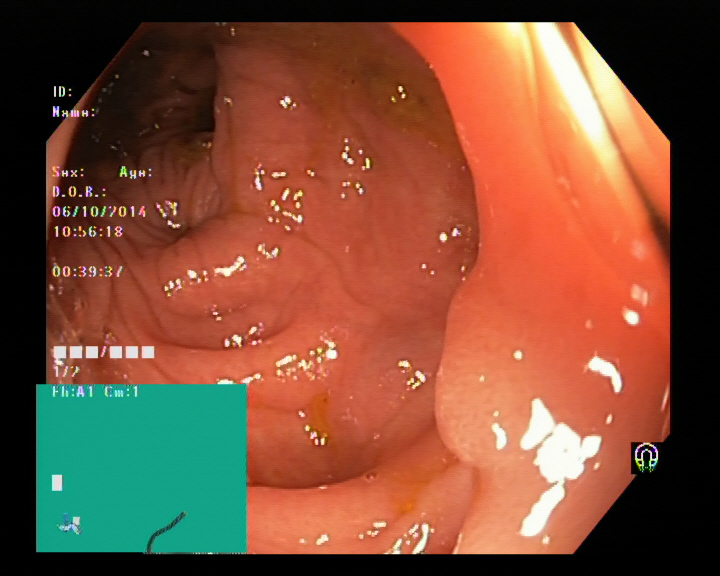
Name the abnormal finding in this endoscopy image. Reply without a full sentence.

colon polyp